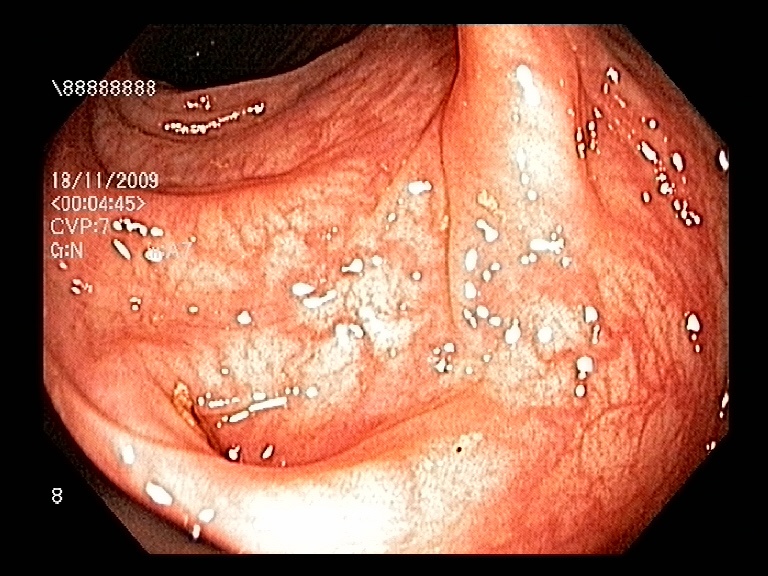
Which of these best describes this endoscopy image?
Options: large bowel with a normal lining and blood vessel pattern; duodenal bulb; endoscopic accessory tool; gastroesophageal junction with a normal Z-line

large bowel with a normal lining and blood vessel pattern